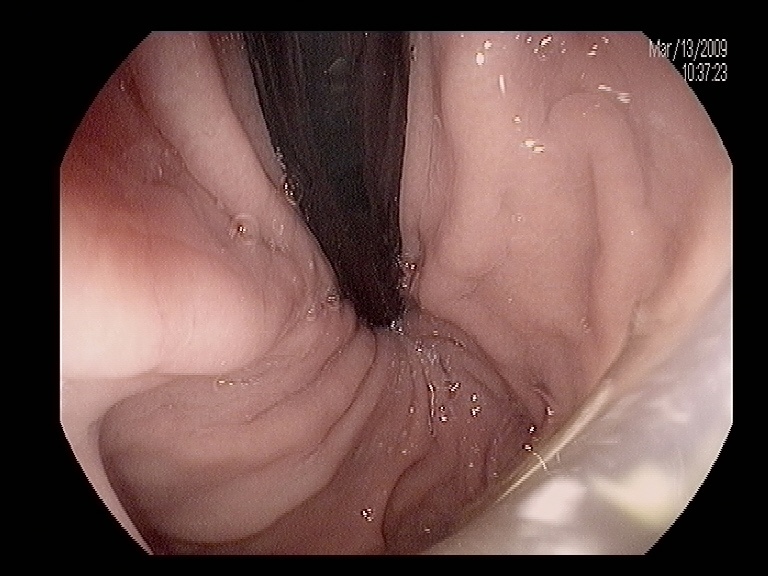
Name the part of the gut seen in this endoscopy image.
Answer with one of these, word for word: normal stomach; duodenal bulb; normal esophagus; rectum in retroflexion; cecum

normal stomach